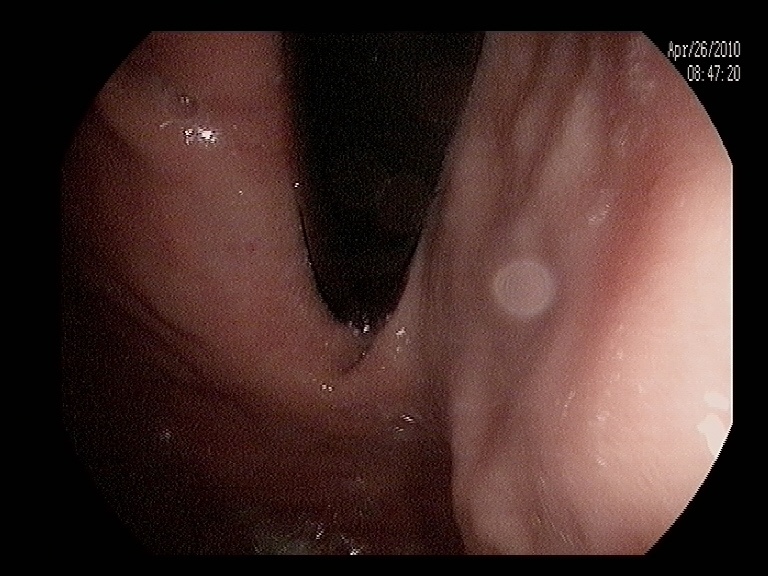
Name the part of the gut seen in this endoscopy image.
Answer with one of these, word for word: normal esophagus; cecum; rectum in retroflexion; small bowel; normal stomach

normal stomach